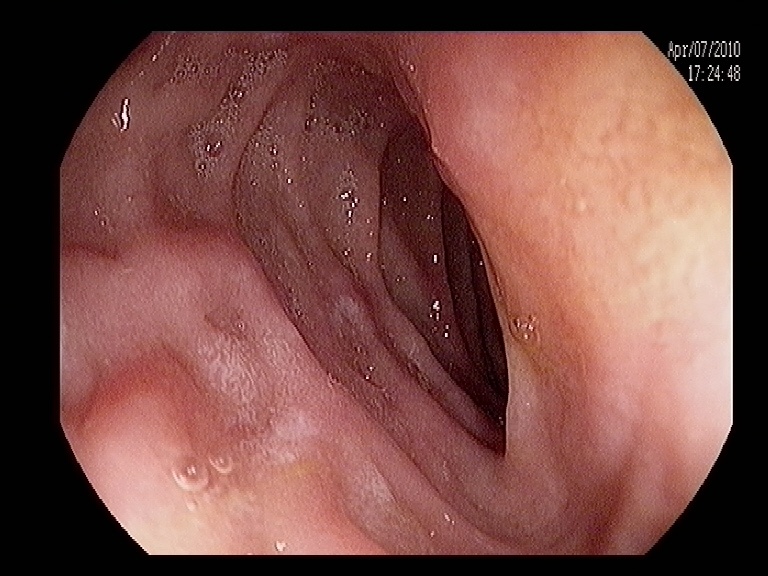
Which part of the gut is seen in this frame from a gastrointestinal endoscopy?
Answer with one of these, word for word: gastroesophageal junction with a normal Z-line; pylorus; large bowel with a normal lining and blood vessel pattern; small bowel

small bowel